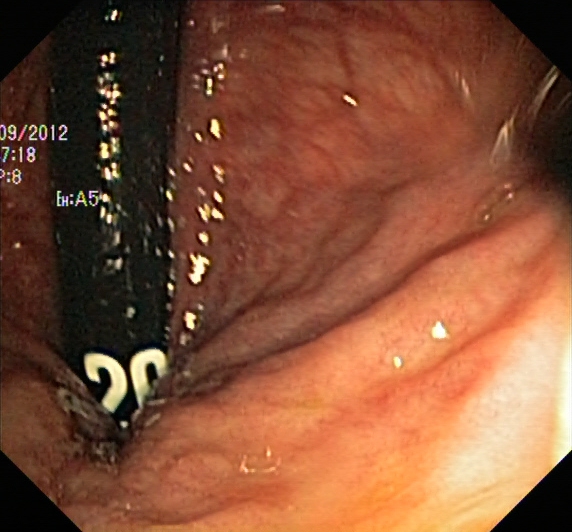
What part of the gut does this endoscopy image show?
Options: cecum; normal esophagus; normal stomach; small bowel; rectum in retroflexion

rectum in retroflexion